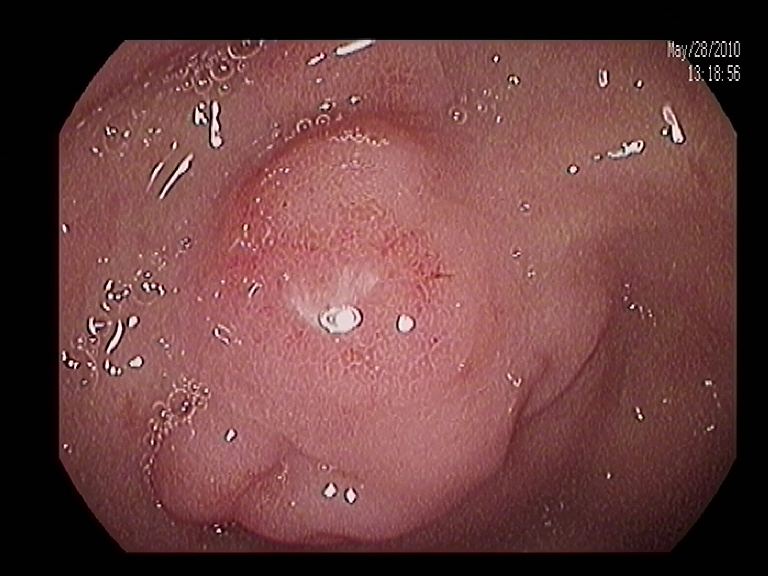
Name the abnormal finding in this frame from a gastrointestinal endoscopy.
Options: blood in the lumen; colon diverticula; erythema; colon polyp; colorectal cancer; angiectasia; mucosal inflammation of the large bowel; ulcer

colon polyp